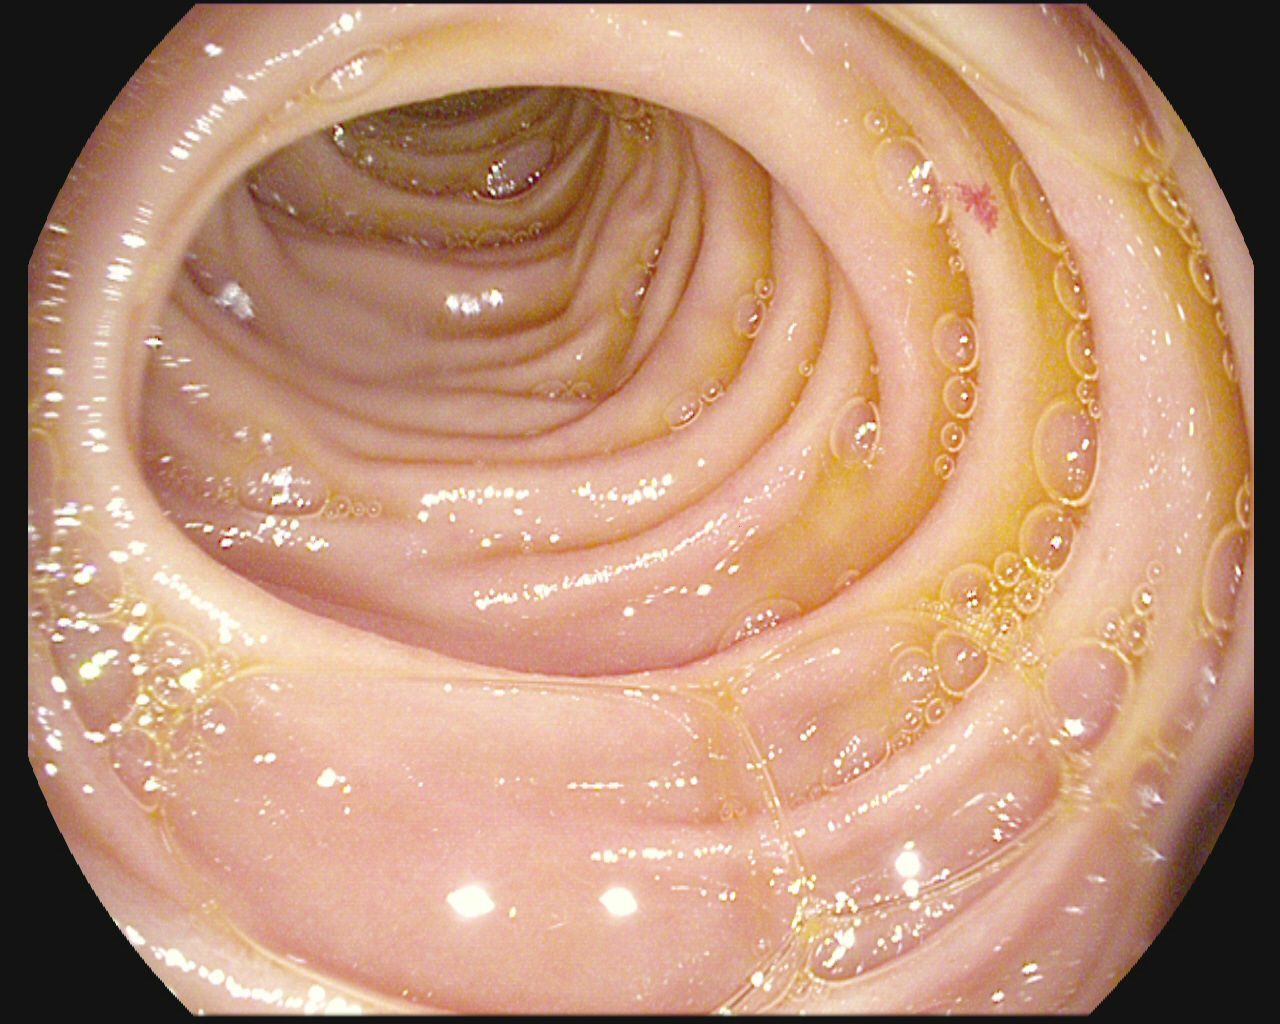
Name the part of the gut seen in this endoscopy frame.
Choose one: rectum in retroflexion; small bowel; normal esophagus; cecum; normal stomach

small bowel